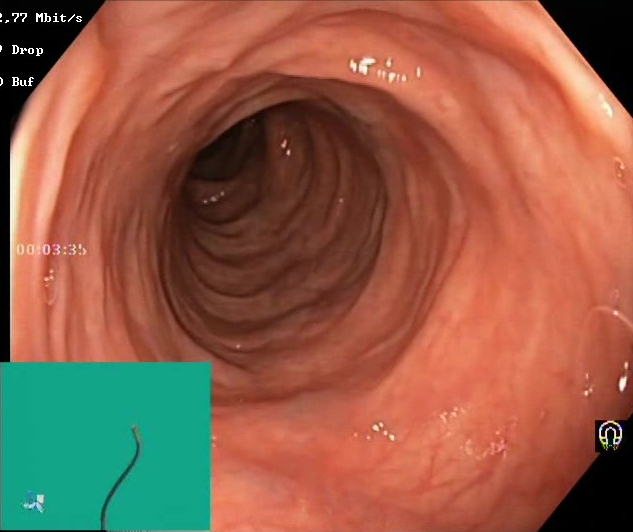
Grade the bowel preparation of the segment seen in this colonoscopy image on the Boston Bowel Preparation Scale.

Boston Bowel Preparation Scale score 2–3 (adequate preparation)